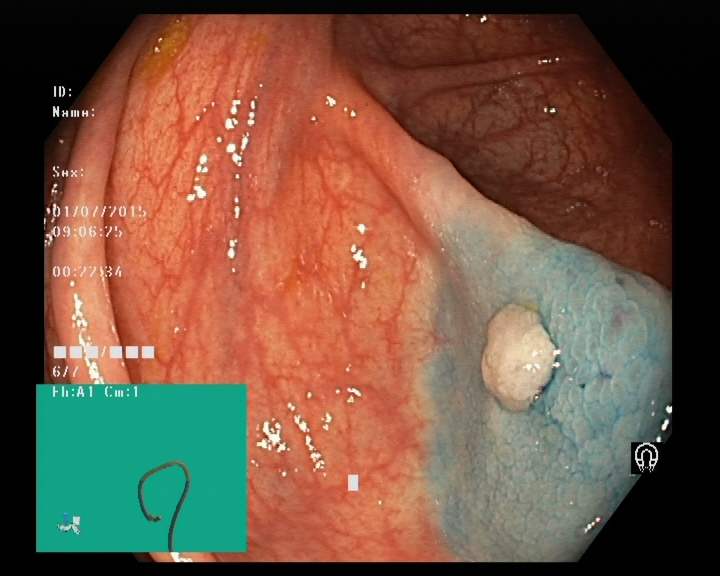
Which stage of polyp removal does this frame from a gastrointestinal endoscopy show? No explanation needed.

dyed and lifted polyp (pre-resection)